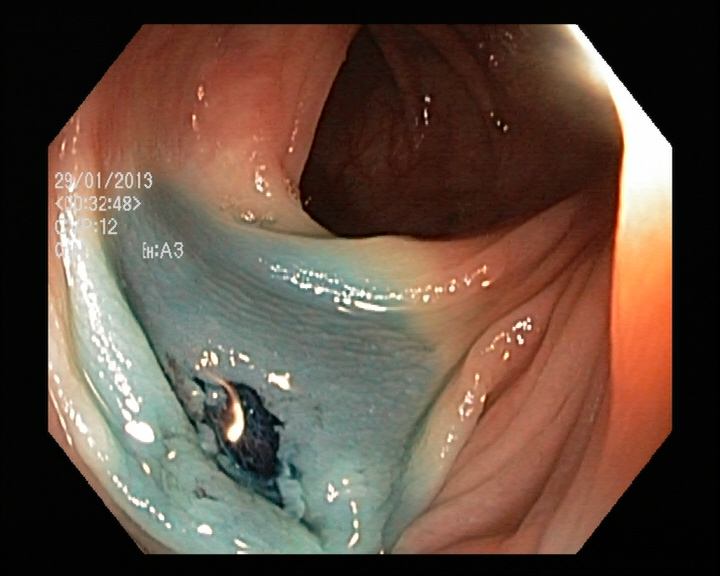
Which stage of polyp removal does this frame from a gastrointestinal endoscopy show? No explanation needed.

dyed resection margin (post-polypectomy)